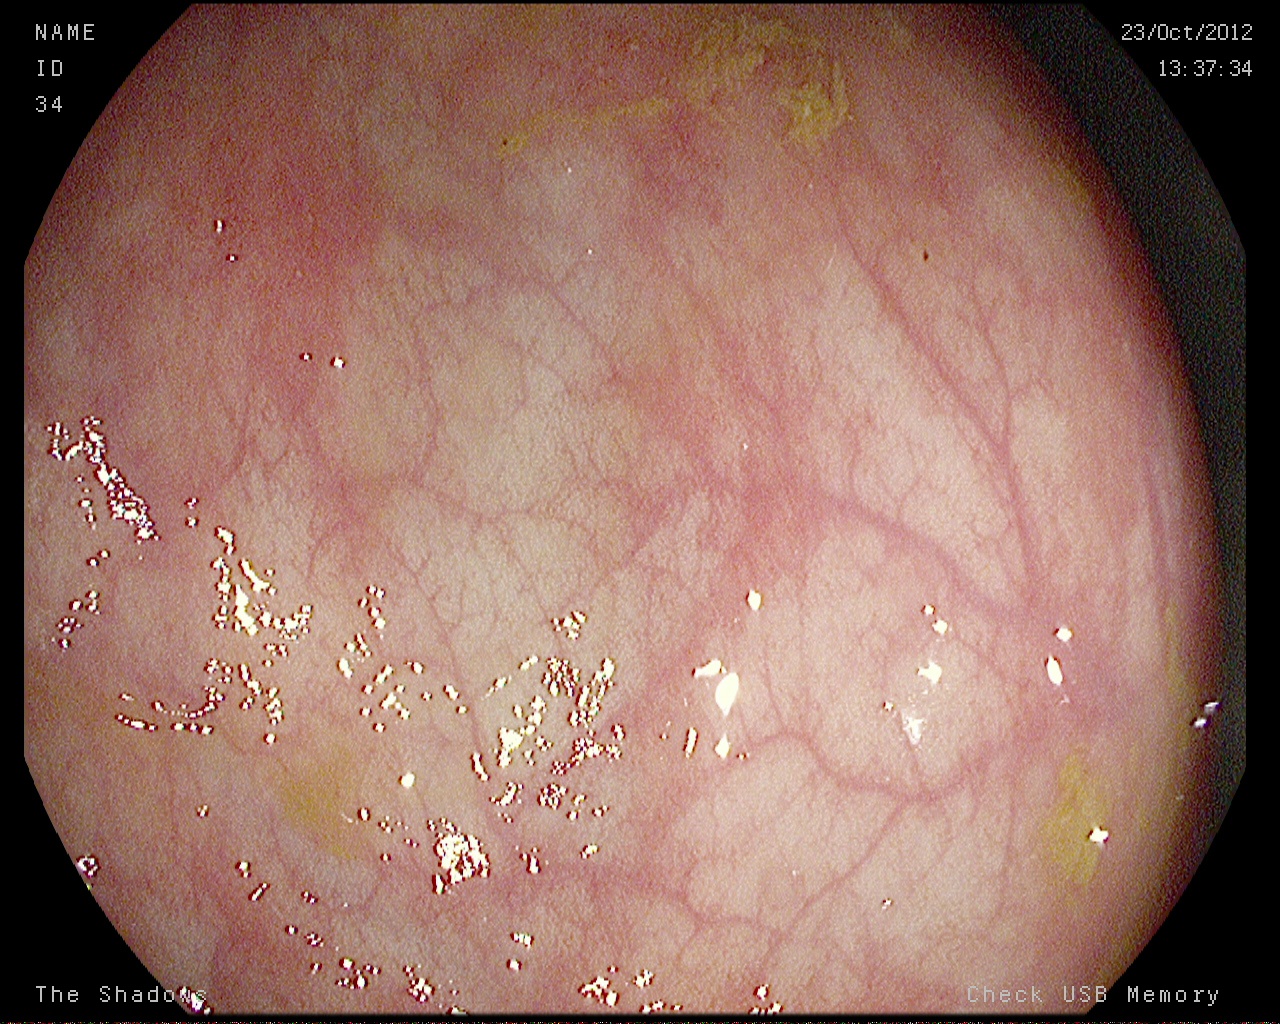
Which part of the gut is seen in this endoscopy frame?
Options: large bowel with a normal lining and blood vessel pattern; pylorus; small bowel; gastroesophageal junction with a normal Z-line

large bowel with a normal lining and blood vessel pattern